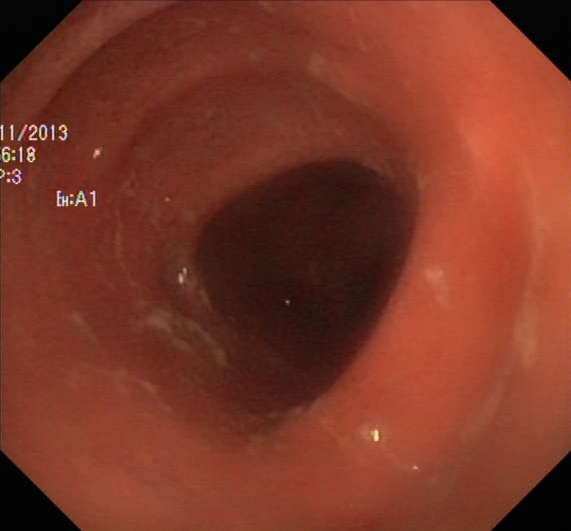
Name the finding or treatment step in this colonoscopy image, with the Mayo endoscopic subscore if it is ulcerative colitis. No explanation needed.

ulcerative colitis, Mayo endoscopic subscore 2